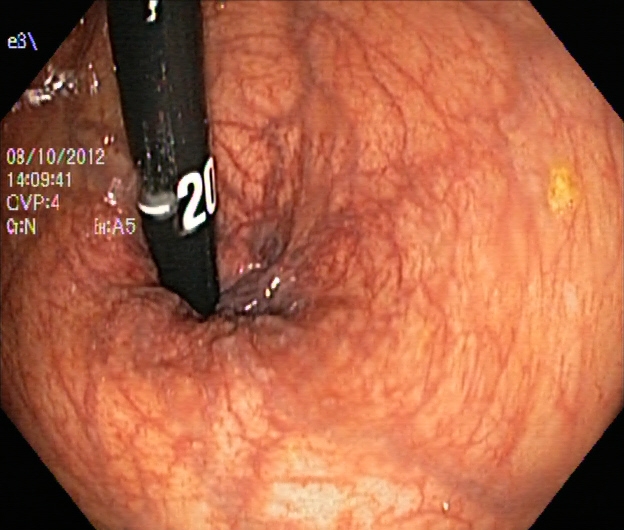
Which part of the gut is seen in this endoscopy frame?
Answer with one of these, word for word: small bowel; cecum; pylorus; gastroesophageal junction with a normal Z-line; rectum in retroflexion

rectum in retroflexion